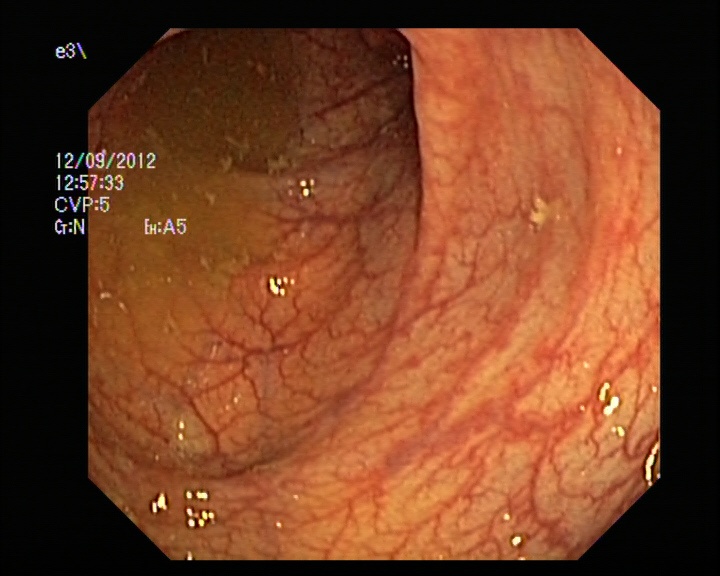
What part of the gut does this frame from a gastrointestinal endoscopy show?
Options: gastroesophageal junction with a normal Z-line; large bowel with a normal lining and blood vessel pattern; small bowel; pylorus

large bowel with a normal lining and blood vessel pattern